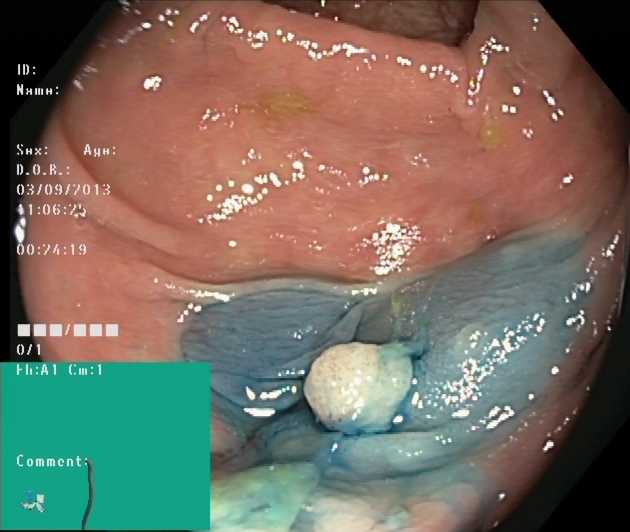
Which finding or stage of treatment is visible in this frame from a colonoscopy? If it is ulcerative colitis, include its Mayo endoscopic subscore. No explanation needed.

dyed and lifted polyp (pre-resection)